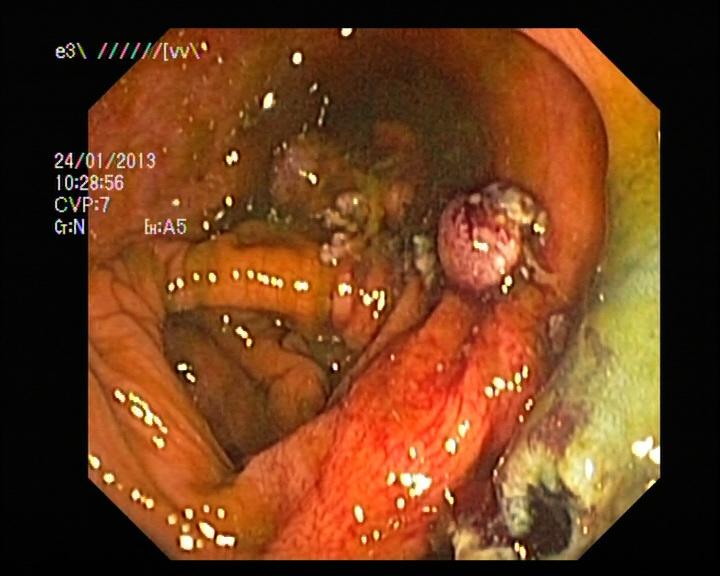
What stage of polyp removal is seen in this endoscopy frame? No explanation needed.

resected polyp